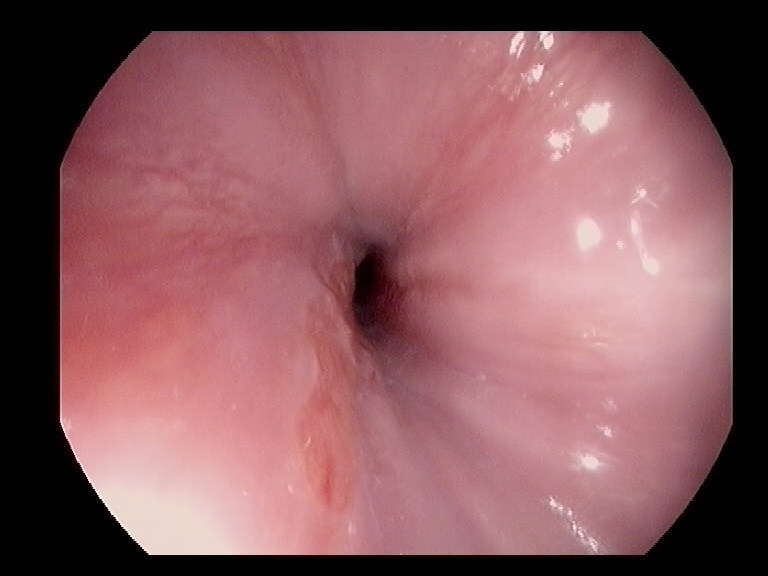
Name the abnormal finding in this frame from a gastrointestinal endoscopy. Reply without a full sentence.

esophagitis